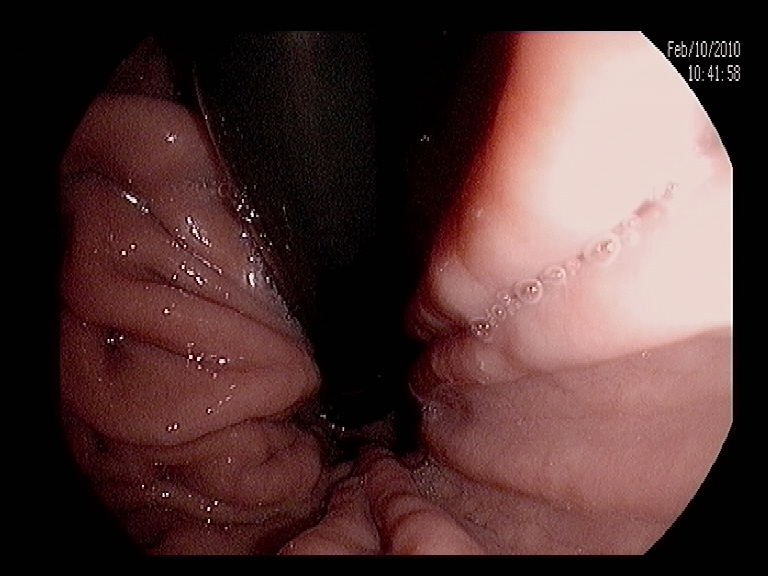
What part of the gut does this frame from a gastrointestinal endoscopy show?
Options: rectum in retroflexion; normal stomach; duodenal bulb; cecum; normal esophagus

normal stomach